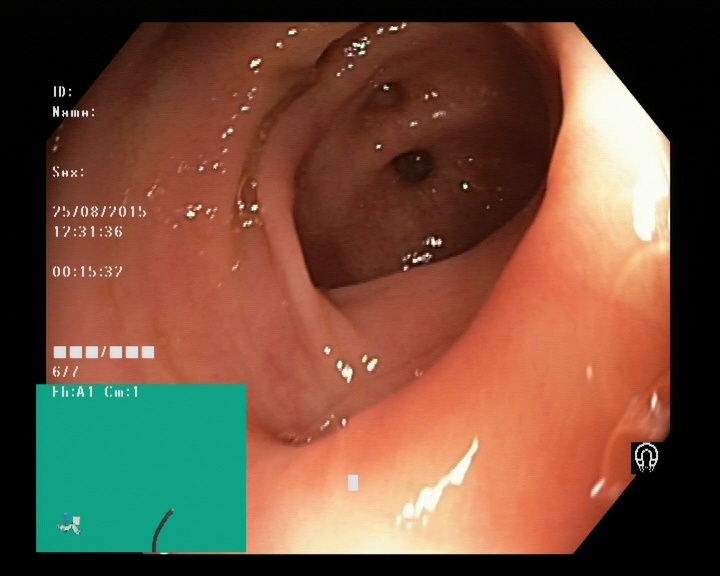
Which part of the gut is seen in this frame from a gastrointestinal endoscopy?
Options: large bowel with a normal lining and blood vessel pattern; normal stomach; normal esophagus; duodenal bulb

large bowel with a normal lining and blood vessel pattern